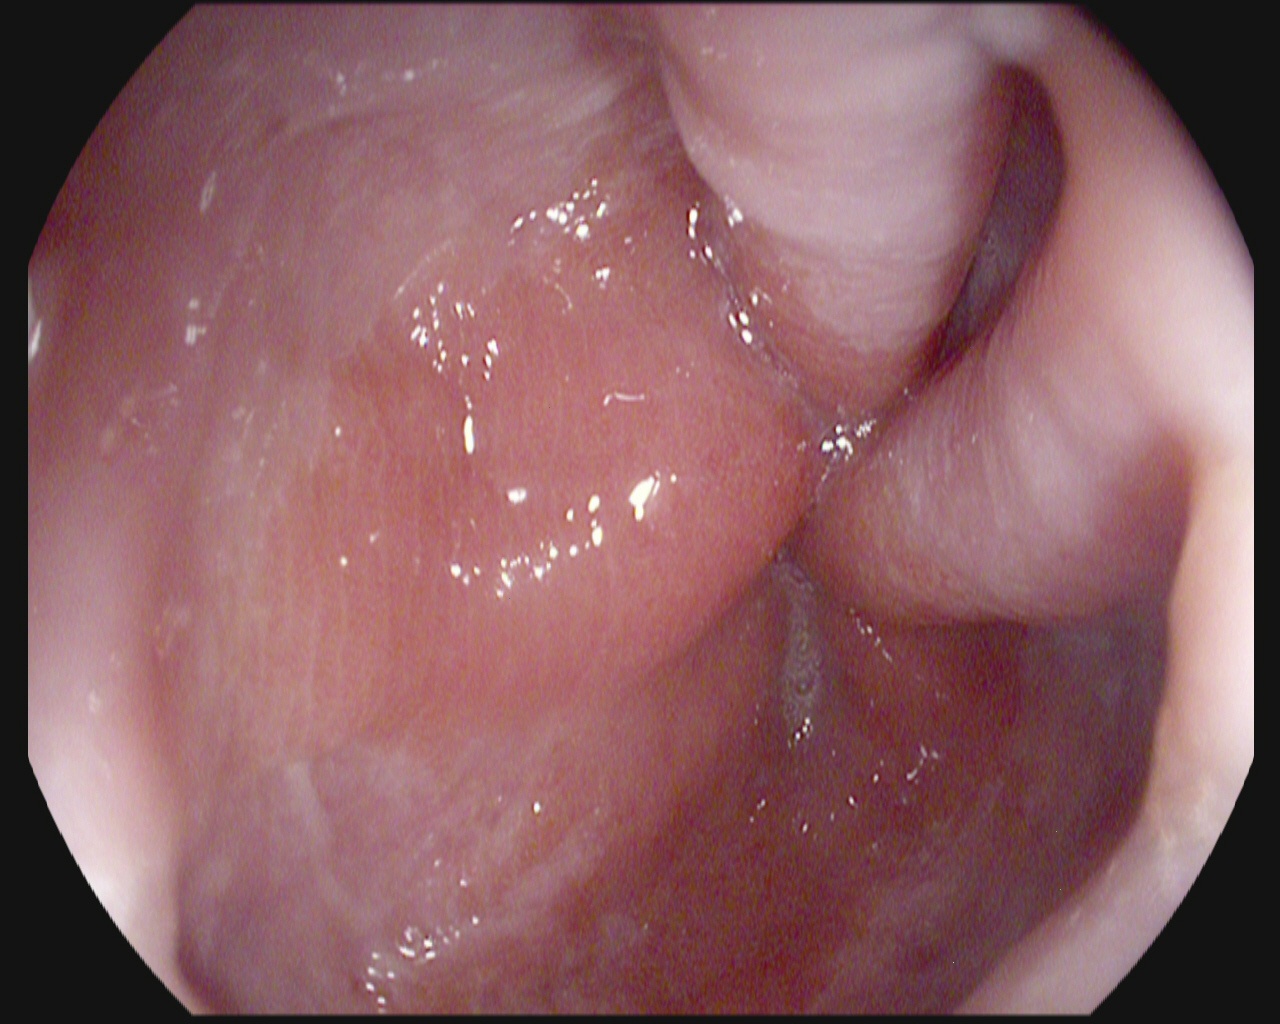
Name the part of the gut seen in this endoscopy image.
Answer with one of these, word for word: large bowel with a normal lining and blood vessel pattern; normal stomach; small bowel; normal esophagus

normal esophagus